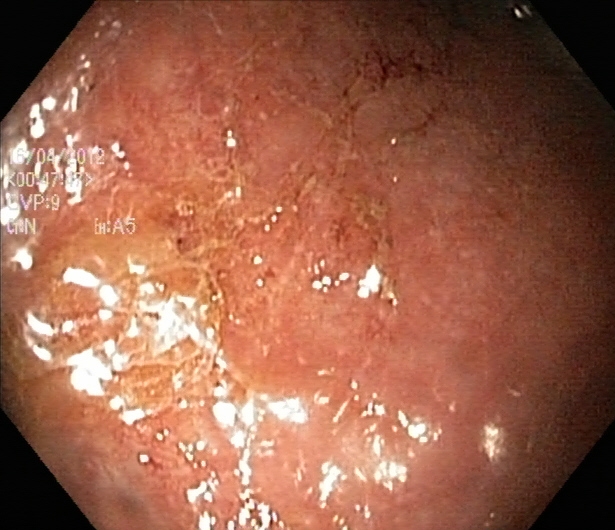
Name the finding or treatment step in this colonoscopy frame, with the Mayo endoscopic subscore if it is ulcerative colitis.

ulcerative colitis, Mayo endoscopic subscore 2